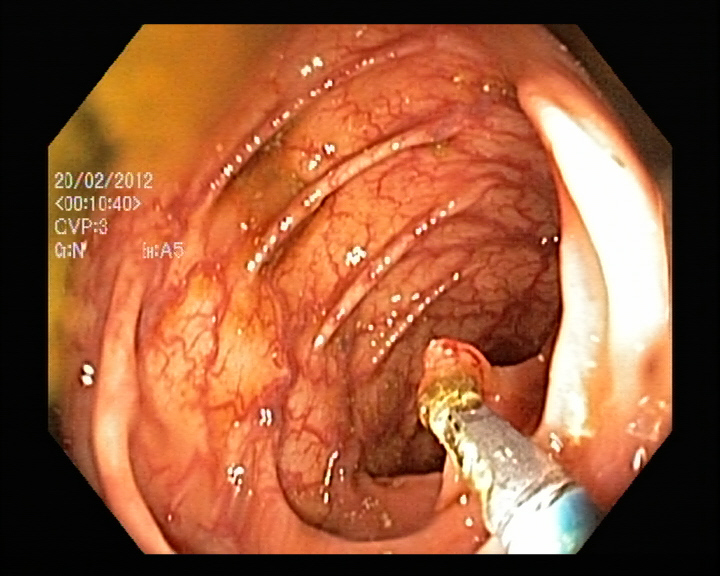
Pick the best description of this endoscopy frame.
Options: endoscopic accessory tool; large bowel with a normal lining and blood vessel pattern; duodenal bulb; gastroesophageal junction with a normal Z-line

endoscopic accessory tool